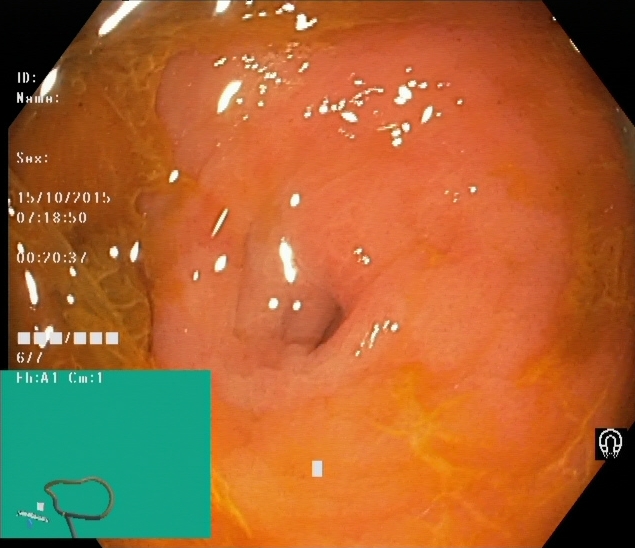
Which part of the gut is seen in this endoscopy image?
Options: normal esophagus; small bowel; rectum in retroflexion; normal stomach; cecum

cecum